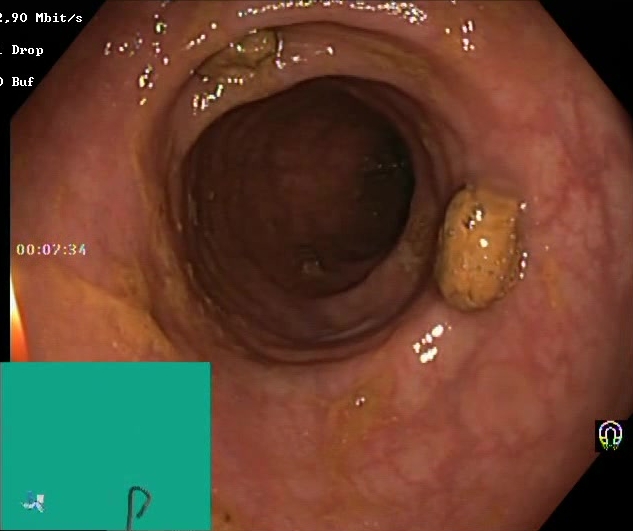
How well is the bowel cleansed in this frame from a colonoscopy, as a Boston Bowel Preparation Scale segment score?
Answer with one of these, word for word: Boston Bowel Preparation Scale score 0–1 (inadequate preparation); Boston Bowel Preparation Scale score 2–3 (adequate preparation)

Boston Bowel Preparation Scale score 2–3 (adequate preparation)